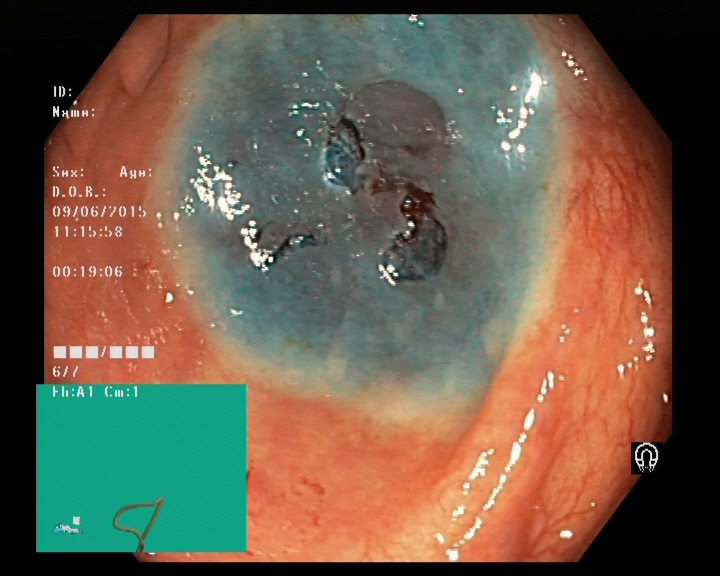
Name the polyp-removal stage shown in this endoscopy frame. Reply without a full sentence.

dyed resection margin (post-polypectomy)